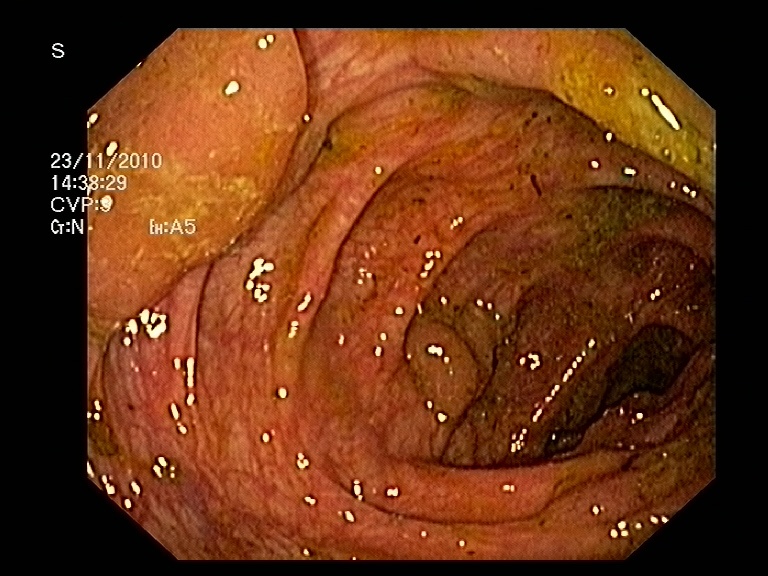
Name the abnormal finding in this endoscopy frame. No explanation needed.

colon polyp